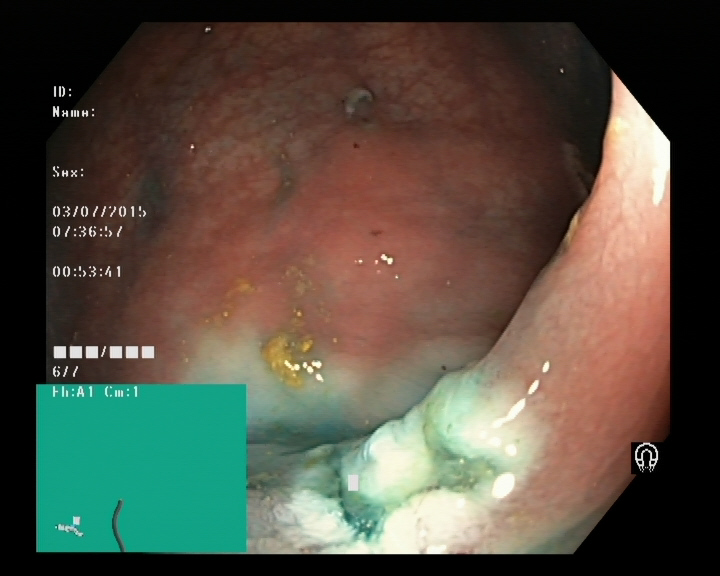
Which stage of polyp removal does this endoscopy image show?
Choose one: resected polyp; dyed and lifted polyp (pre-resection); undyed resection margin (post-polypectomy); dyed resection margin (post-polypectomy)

dyed resection margin (post-polypectomy)